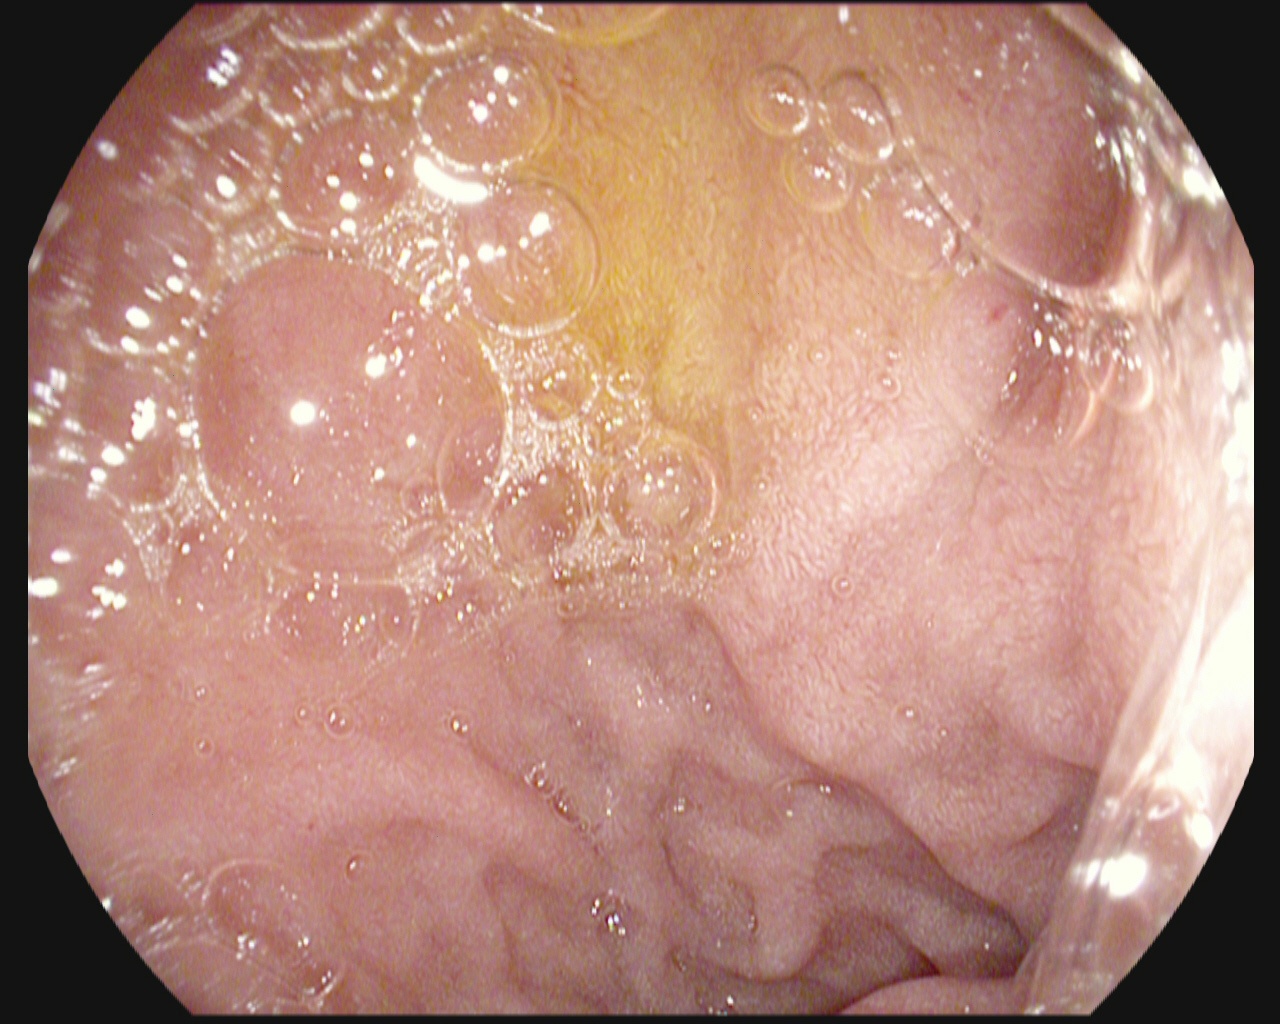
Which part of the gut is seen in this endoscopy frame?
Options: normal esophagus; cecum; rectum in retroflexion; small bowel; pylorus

small bowel